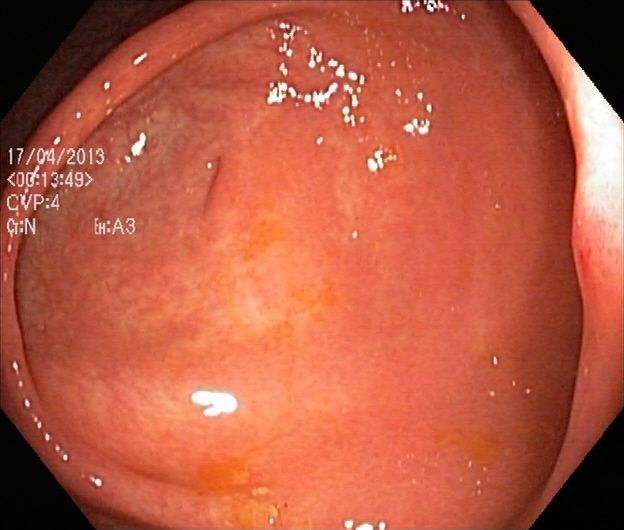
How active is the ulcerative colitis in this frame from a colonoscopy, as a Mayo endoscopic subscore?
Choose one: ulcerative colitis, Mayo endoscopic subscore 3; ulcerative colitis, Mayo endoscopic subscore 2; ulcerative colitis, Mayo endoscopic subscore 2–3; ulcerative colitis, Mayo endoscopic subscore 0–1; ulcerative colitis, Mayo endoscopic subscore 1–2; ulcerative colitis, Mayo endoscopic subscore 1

ulcerative colitis, Mayo endoscopic subscore 1